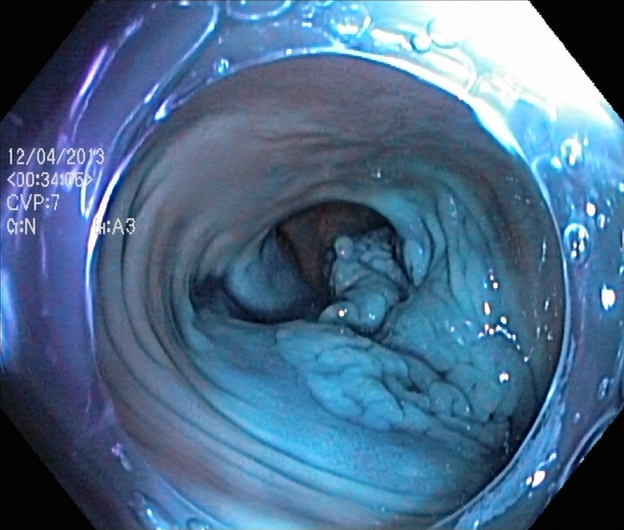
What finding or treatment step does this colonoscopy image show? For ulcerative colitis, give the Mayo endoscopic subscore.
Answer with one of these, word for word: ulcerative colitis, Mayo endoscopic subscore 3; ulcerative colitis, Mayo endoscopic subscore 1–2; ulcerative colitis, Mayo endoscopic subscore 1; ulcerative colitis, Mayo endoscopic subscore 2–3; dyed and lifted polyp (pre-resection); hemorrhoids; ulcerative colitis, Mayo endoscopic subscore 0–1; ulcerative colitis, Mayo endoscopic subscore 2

dyed and lifted polyp (pre-resection)